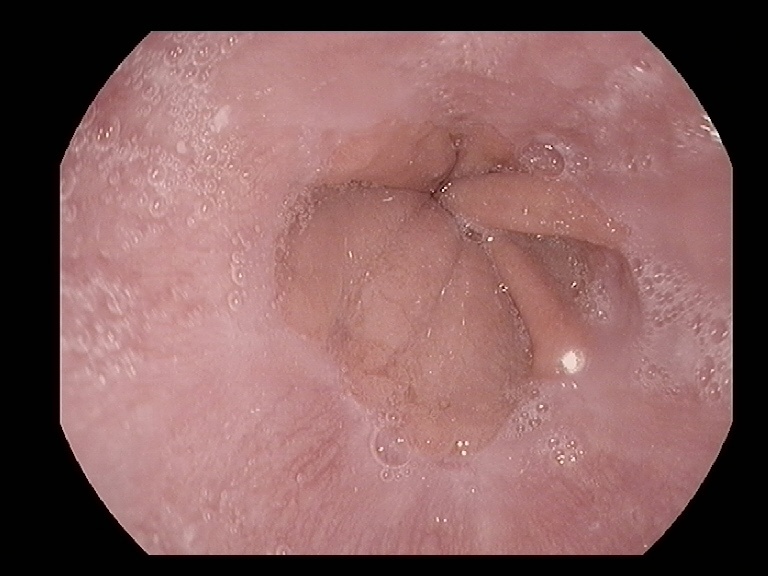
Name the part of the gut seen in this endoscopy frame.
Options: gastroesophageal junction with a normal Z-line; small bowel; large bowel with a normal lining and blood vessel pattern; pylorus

gastroesophageal junction with a normal Z-line